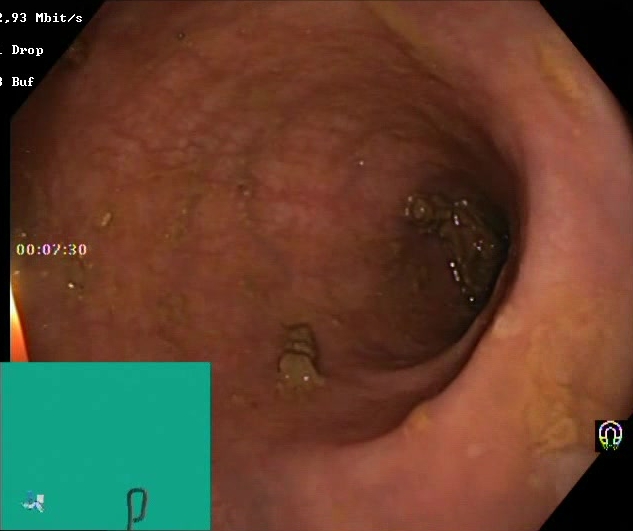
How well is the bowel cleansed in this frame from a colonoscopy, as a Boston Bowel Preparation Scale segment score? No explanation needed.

Boston Bowel Preparation Scale score 2–3 (adequate preparation)